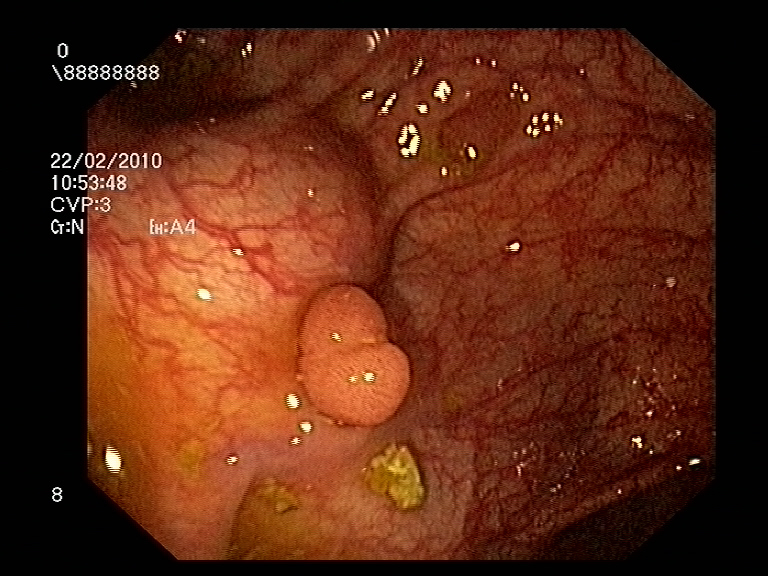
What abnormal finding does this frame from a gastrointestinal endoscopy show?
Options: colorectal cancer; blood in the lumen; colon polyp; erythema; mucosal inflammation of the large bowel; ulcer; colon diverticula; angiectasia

colon polyp